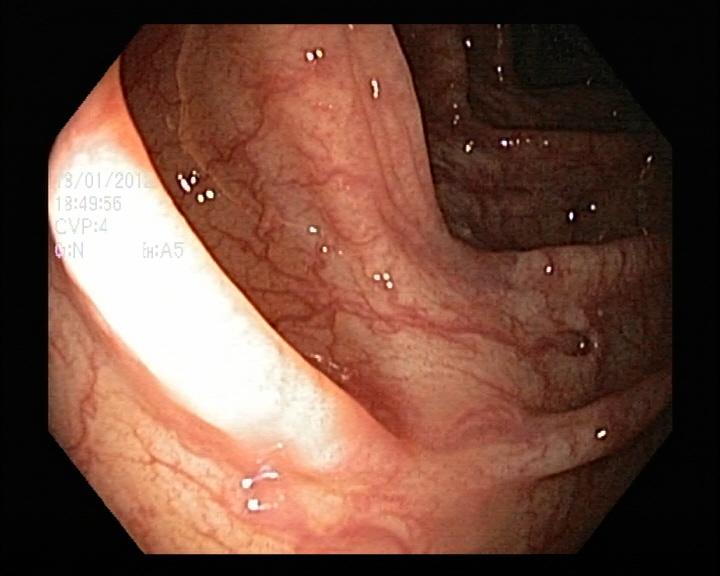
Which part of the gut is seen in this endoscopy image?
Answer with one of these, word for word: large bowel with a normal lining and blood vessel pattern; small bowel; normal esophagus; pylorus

large bowel with a normal lining and blood vessel pattern